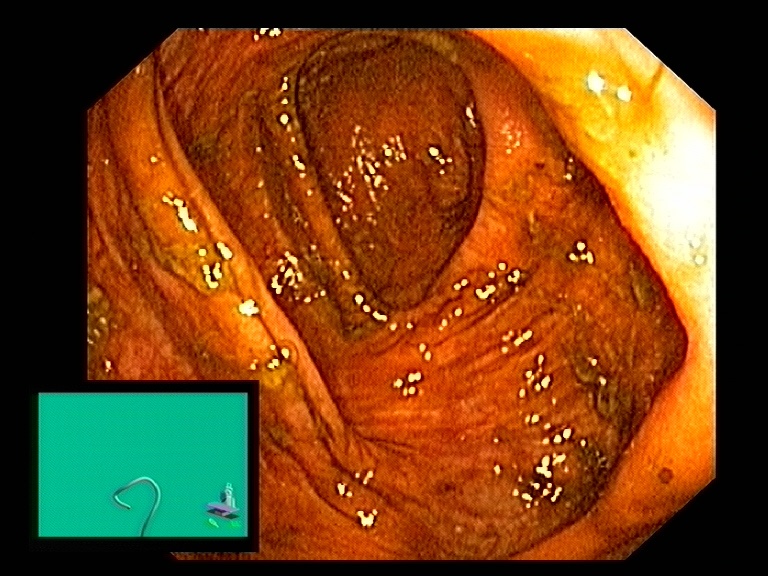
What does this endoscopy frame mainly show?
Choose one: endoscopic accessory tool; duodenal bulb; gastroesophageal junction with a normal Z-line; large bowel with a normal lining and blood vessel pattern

large bowel with a normal lining and blood vessel pattern